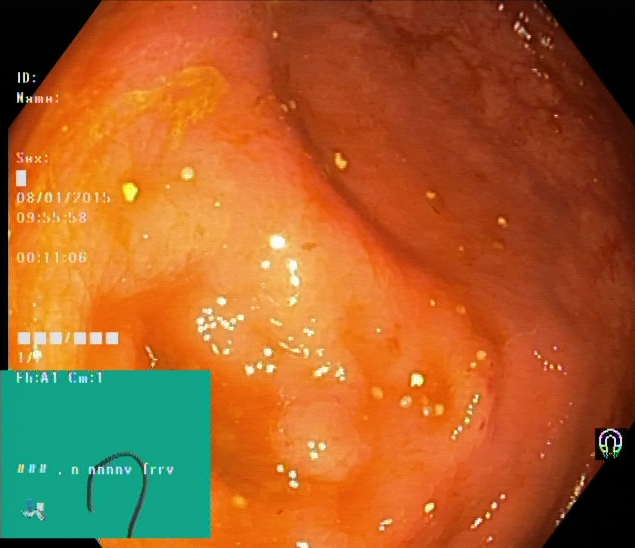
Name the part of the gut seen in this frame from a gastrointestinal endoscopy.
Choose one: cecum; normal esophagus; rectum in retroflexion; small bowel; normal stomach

cecum